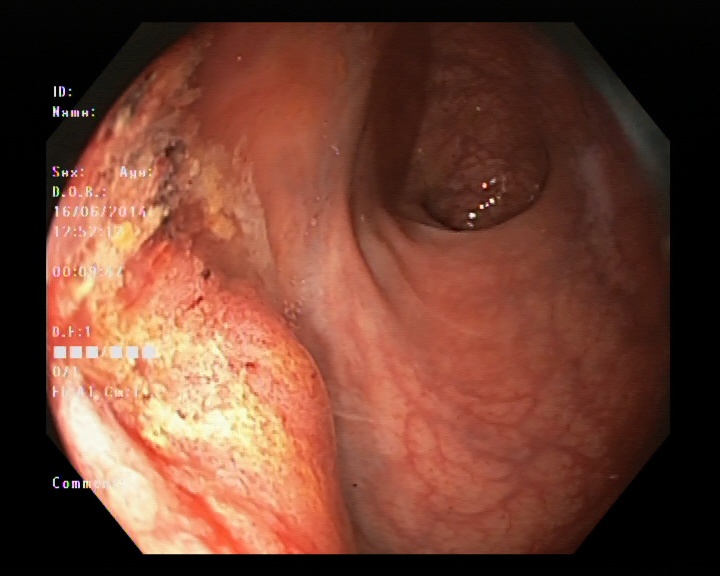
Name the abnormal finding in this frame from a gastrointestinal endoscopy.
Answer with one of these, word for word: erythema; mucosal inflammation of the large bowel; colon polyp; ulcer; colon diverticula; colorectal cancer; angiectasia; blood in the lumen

colon polyp